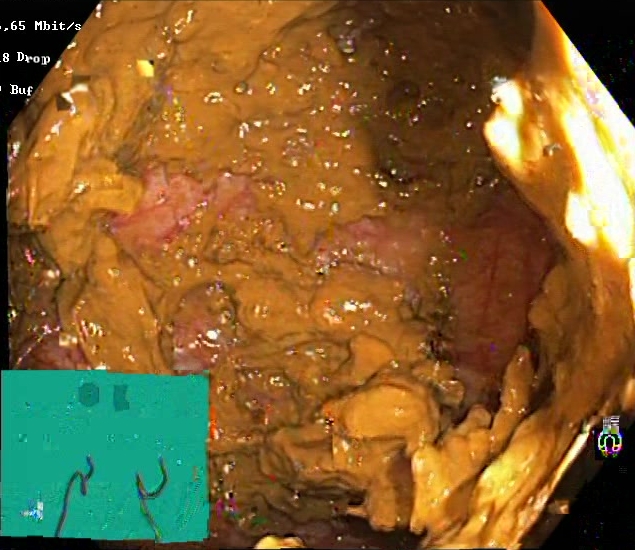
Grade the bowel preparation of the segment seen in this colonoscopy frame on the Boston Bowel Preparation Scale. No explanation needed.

Boston Bowel Preparation Scale score 0–1 (inadequate preparation)